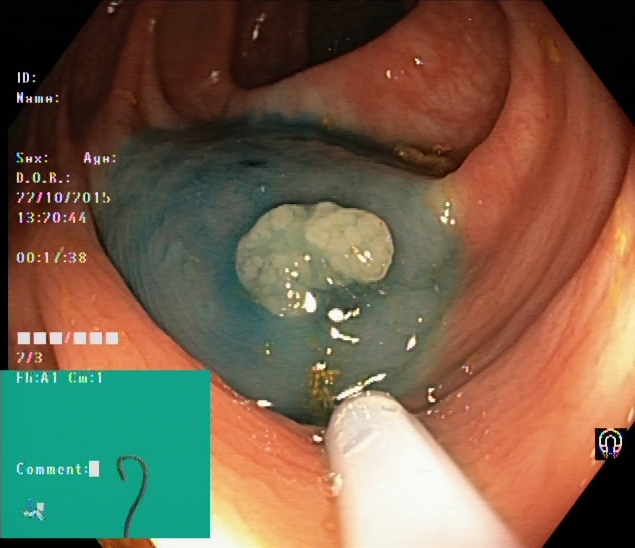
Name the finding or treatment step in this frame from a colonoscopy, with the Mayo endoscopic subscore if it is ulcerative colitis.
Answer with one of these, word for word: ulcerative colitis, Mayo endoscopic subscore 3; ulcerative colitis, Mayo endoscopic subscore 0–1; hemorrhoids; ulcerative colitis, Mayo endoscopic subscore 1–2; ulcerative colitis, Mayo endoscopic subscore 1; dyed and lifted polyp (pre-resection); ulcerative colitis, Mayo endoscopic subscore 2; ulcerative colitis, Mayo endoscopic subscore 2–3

dyed and lifted polyp (pre-resection)